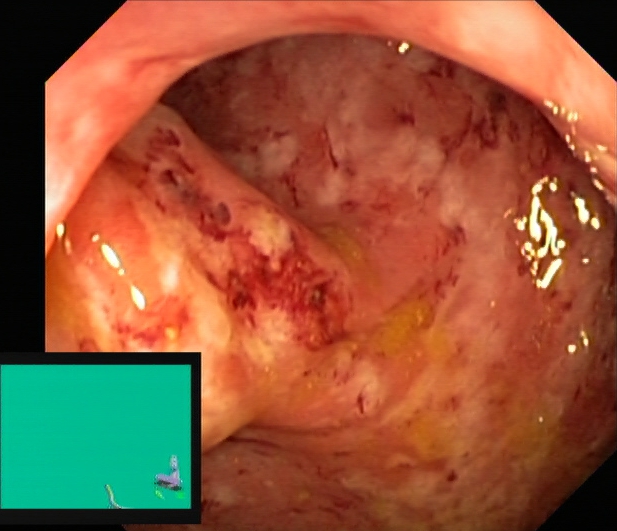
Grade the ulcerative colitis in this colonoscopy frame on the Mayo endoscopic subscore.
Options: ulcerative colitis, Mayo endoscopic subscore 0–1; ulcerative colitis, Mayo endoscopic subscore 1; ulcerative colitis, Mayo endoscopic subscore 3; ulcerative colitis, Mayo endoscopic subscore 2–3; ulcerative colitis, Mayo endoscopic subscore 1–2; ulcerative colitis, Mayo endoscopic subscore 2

ulcerative colitis, Mayo endoscopic subscore 2–3